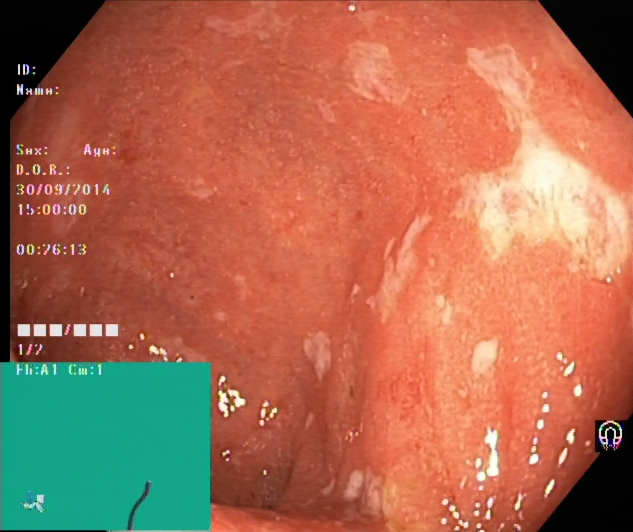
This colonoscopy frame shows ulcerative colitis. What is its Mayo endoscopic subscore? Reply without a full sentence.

ulcerative colitis, Mayo endoscopic subscore 2